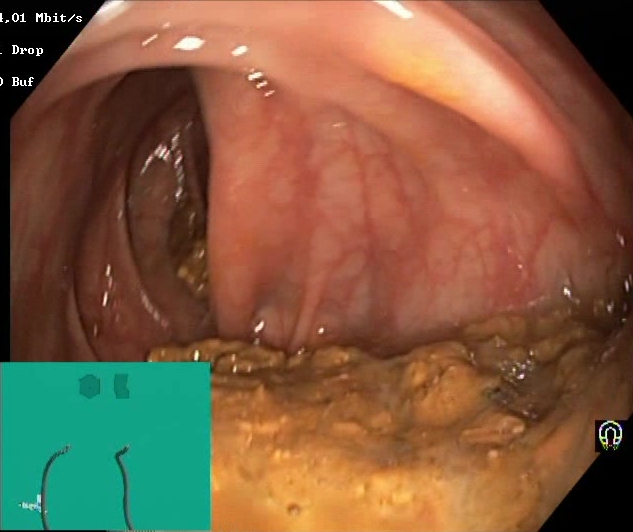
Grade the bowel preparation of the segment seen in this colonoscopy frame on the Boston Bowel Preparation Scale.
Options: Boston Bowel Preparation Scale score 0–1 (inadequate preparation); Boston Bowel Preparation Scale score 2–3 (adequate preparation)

Boston Bowel Preparation Scale score 0–1 (inadequate preparation)